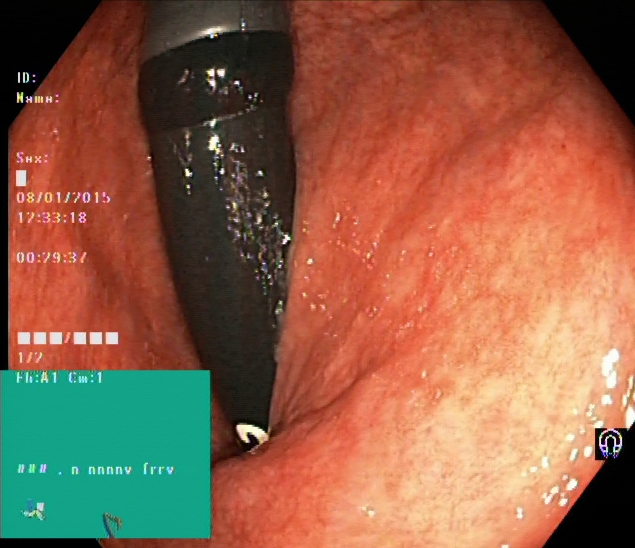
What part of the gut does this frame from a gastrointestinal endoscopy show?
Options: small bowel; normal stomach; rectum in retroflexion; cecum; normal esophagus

rectum in retroflexion